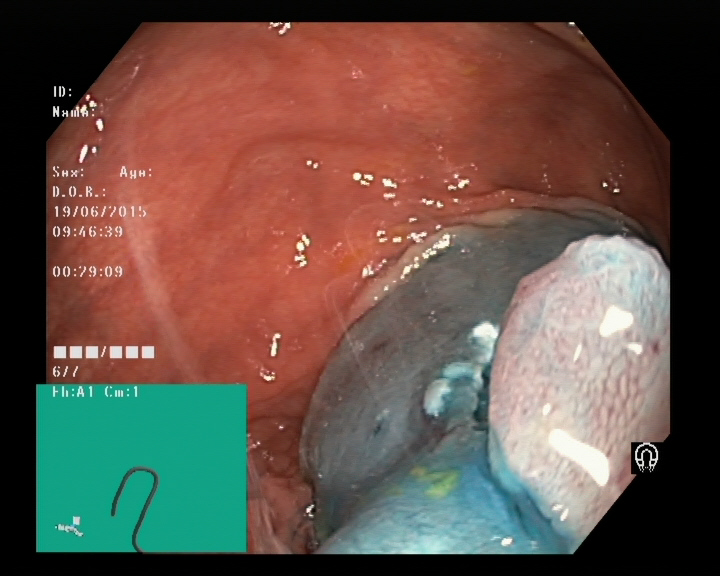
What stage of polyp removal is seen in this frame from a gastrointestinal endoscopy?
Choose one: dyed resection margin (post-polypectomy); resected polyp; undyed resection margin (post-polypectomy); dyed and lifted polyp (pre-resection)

dyed and lifted polyp (pre-resection)